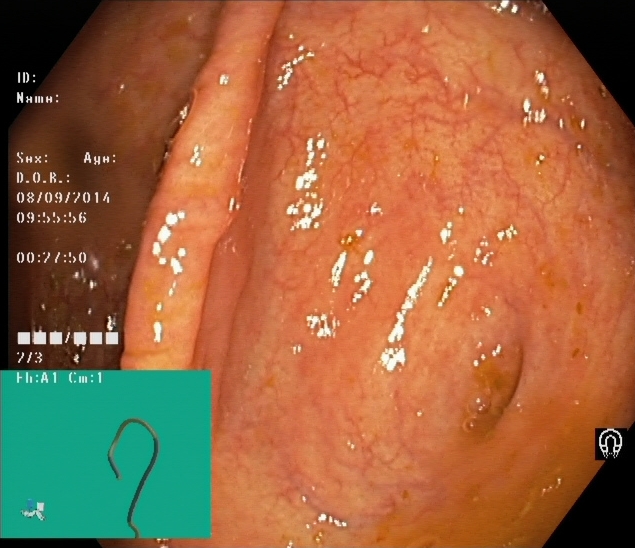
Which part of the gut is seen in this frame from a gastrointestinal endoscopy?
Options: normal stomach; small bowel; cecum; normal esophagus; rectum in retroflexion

cecum